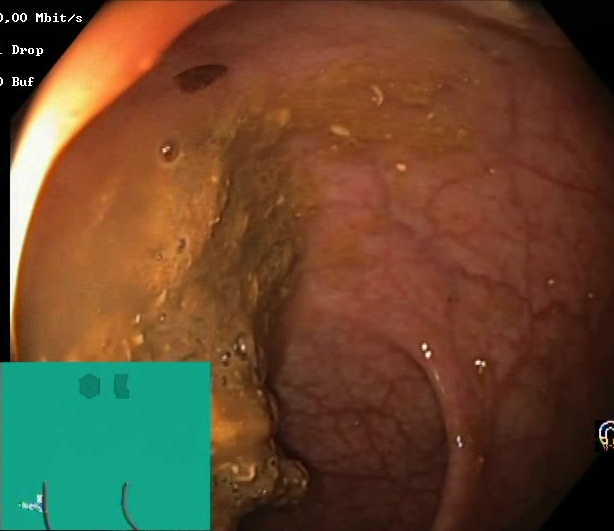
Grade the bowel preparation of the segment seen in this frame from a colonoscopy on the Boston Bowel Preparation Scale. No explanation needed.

Boston Bowel Preparation Scale score 0–1 (inadequate preparation)